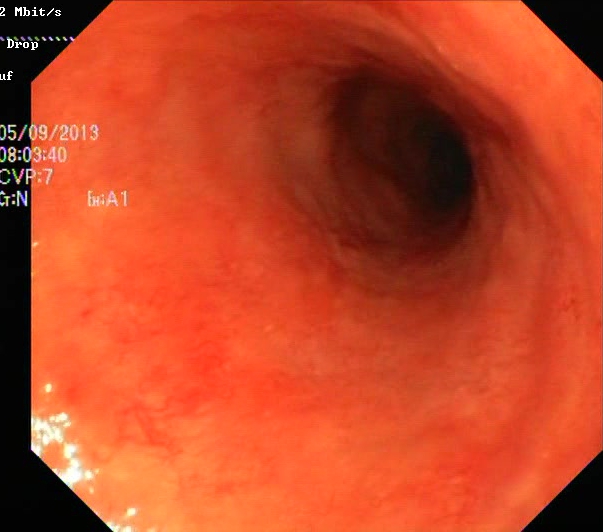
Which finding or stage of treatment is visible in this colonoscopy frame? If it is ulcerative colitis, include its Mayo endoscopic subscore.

ulcerative colitis, Mayo endoscopic subscore 2